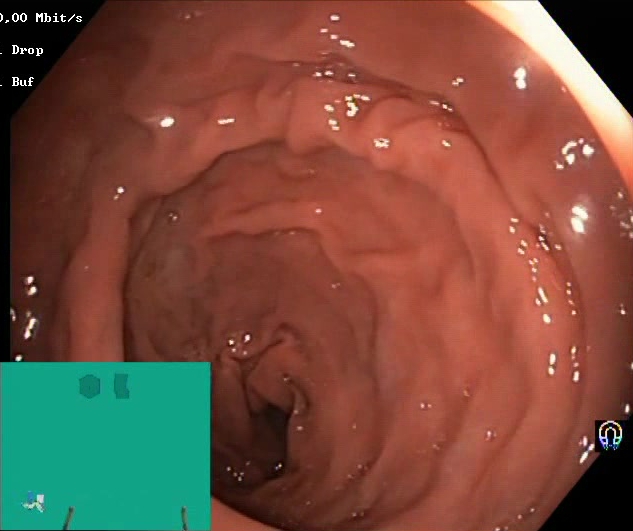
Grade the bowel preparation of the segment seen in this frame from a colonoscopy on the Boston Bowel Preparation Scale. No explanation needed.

Boston Bowel Preparation Scale score 2–3 (adequate preparation)